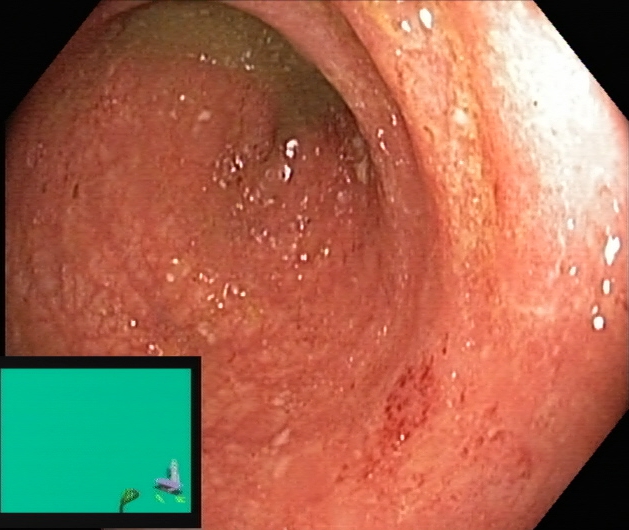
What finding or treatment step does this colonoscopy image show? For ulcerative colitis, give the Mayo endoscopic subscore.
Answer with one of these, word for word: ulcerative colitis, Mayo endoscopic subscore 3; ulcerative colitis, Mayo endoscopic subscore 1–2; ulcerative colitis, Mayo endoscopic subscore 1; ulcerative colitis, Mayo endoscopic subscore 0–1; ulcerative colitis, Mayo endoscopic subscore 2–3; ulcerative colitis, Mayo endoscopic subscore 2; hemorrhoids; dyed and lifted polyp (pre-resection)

ulcerative colitis, Mayo endoscopic subscore 1